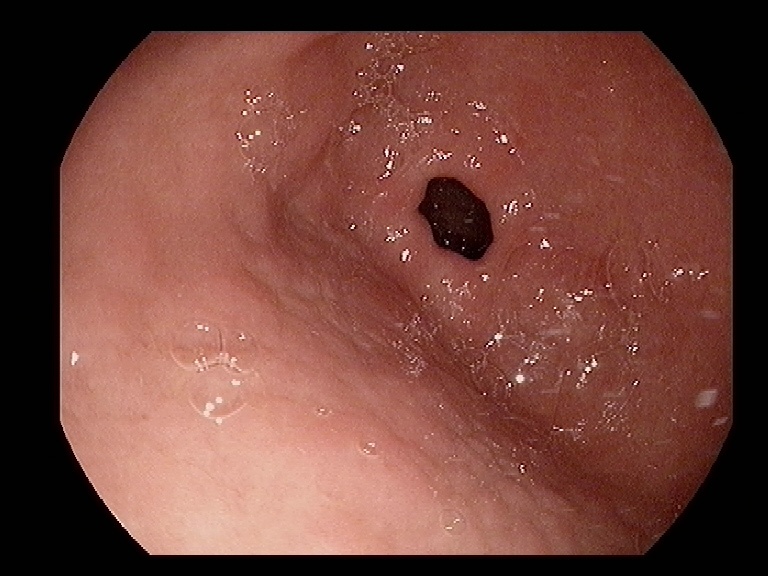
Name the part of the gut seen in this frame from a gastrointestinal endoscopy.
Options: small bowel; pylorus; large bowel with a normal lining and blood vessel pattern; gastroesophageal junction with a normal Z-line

pylorus